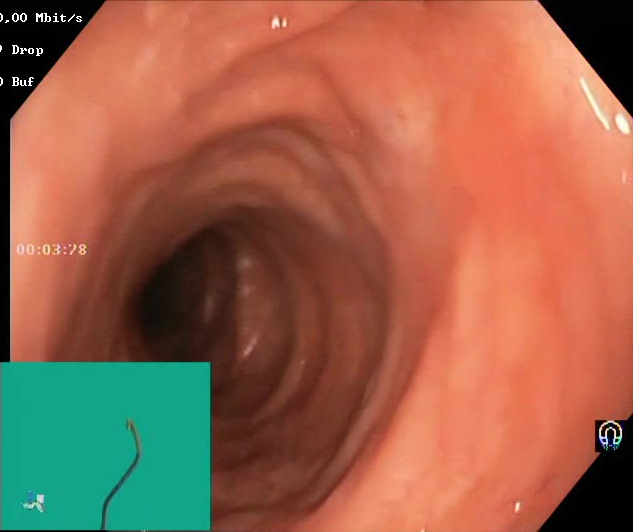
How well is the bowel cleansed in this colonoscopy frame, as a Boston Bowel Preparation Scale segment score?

Boston Bowel Preparation Scale score 2–3 (adequate preparation)